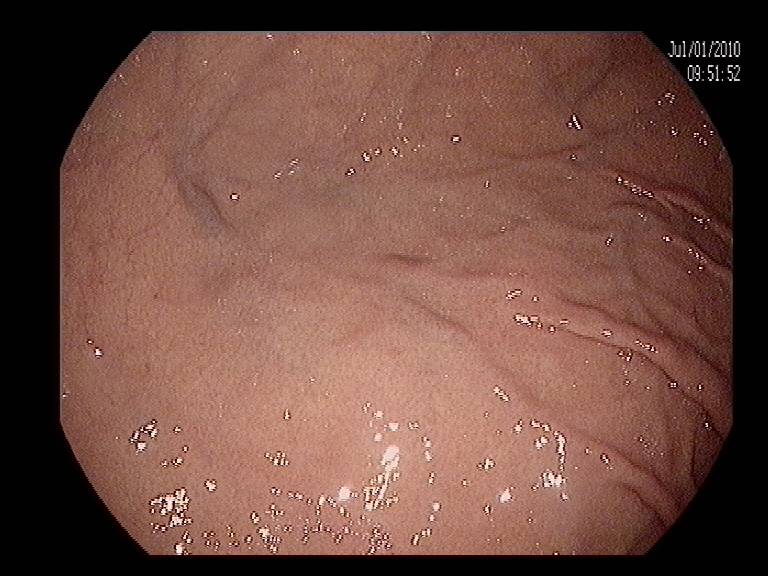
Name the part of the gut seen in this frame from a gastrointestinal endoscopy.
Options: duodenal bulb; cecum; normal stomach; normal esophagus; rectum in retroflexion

normal stomach